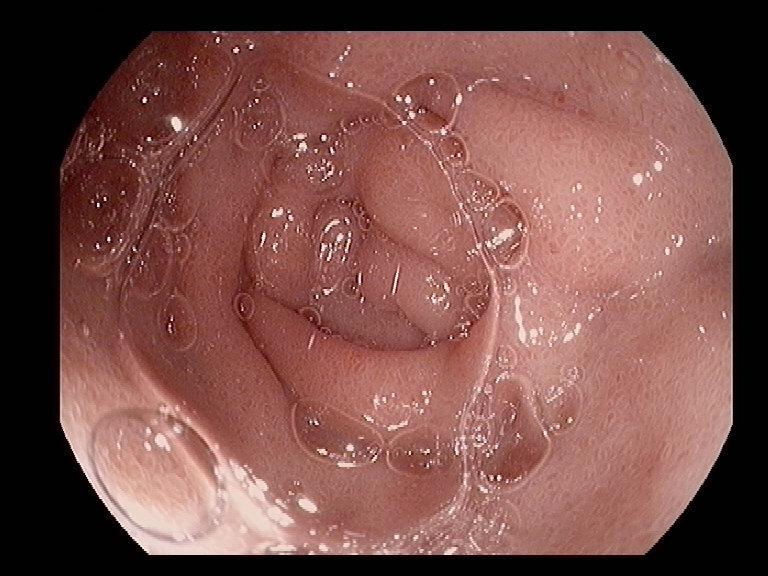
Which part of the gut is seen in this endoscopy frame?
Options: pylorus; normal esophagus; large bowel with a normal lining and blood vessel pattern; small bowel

small bowel